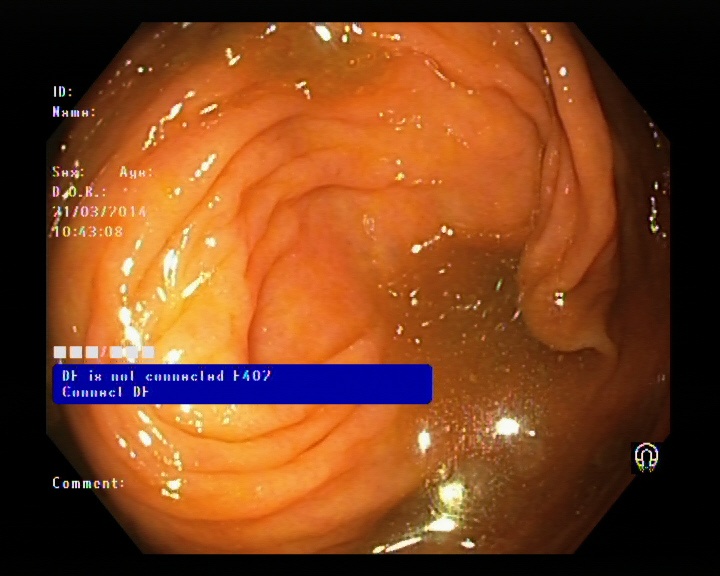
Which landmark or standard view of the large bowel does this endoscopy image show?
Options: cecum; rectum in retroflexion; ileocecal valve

cecum